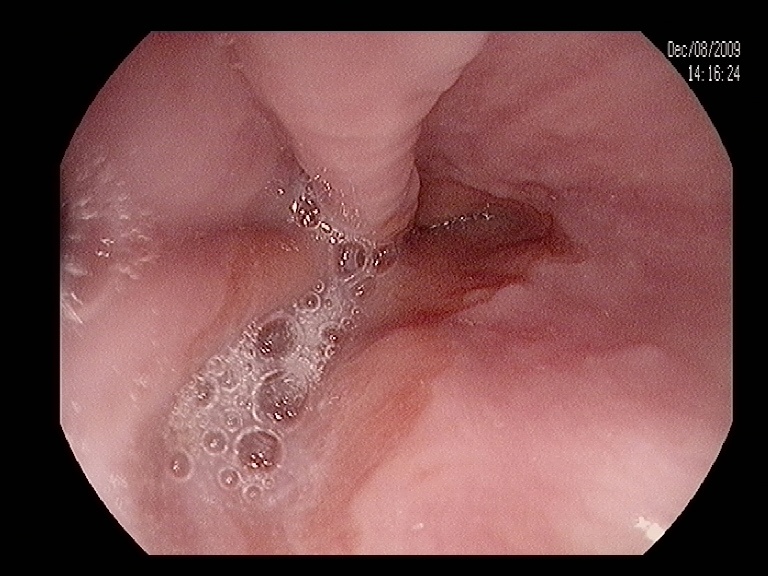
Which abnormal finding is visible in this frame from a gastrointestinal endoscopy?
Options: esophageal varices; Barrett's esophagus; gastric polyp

Barrett's esophagus